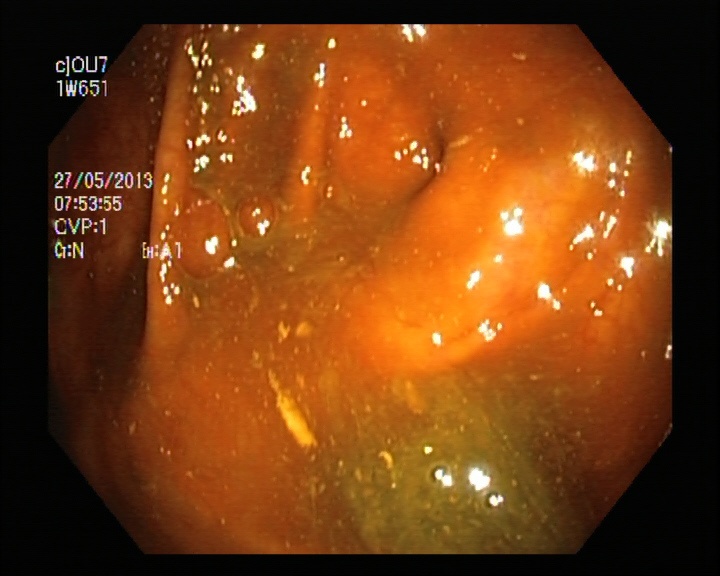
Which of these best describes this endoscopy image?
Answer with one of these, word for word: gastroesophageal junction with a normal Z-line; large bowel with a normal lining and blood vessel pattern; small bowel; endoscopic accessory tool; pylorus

large bowel with a normal lining and blood vessel pattern